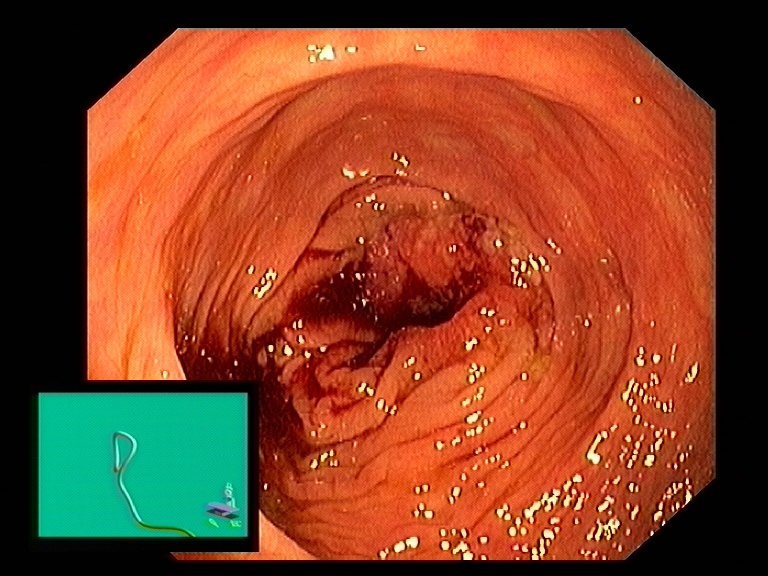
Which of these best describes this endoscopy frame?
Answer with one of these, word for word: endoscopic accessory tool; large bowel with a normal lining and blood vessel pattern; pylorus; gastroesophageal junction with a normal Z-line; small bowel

large bowel with a normal lining and blood vessel pattern